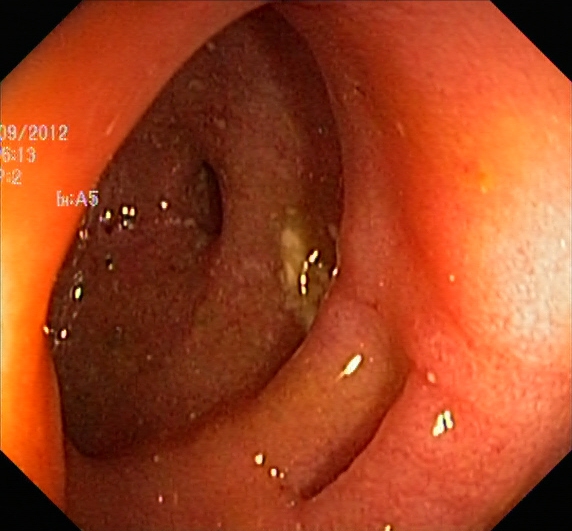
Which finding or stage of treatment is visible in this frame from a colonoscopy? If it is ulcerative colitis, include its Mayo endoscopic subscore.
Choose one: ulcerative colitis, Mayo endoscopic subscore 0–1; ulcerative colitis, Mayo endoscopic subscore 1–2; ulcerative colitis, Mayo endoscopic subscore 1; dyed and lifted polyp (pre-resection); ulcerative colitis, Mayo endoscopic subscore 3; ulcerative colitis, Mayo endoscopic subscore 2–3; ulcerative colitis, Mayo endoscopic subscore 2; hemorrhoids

ulcerative colitis, Mayo endoscopic subscore 1